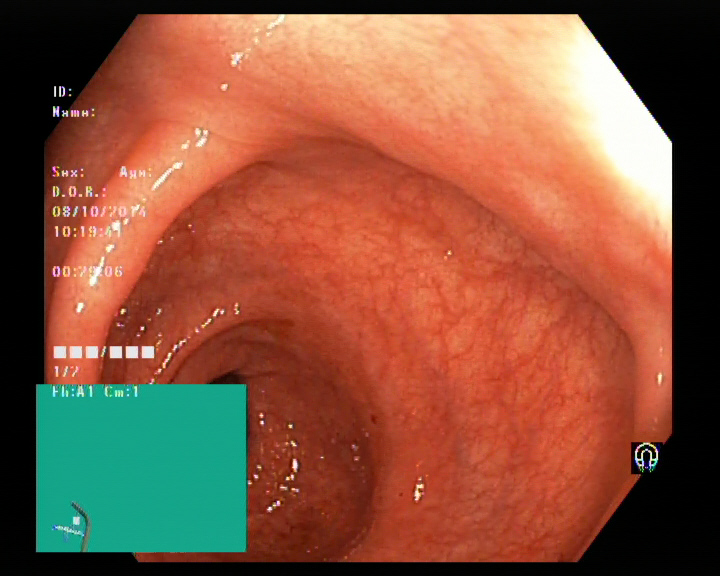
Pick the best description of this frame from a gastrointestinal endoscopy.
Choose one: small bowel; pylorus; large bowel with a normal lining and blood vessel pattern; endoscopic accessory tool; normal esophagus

large bowel with a normal lining and blood vessel pattern